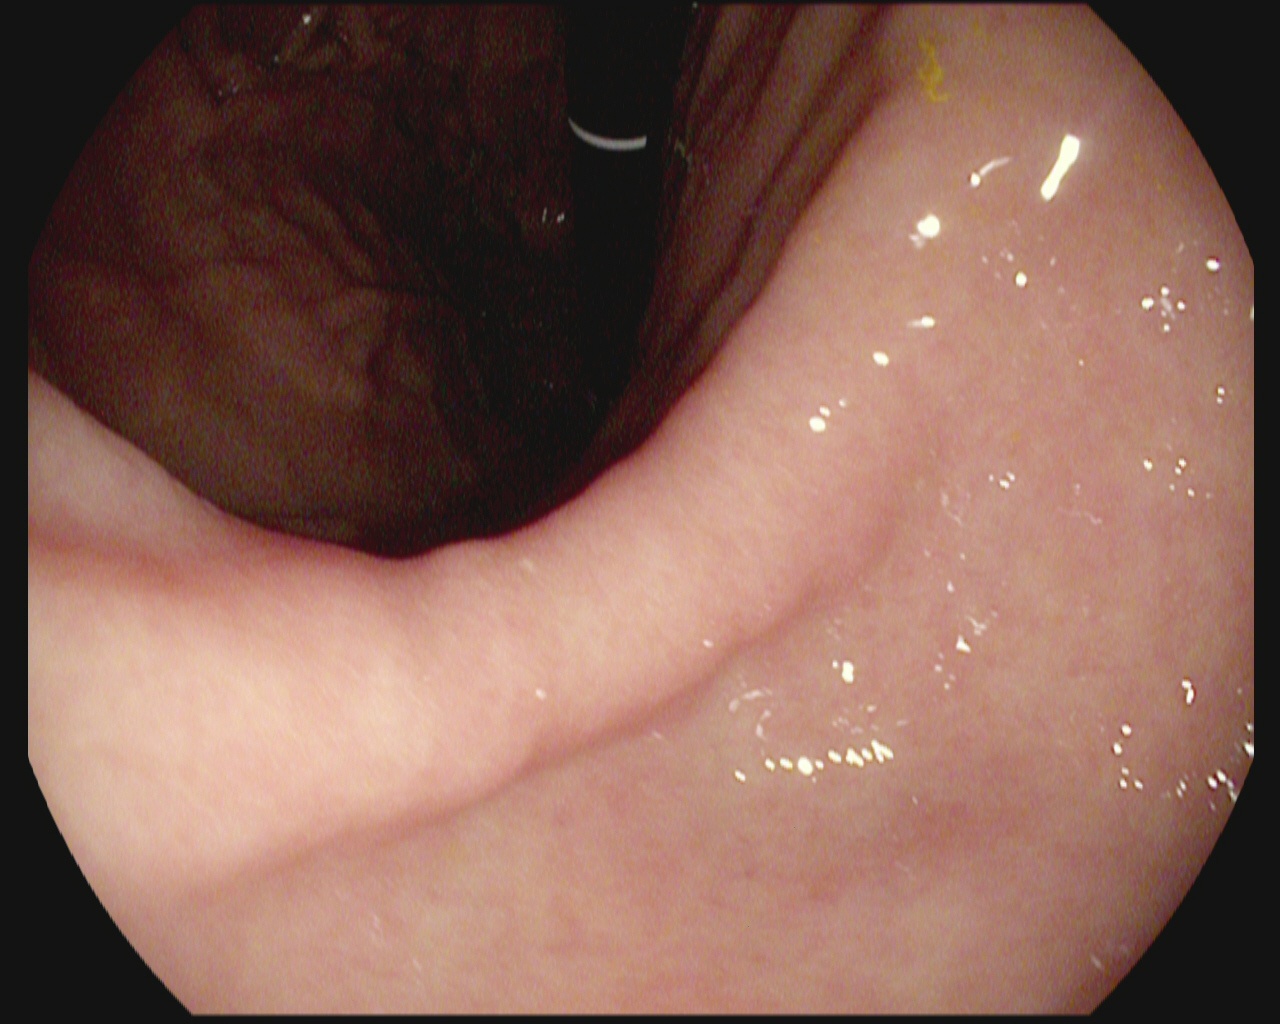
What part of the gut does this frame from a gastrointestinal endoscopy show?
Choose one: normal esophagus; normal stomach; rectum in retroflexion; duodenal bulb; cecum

normal stomach